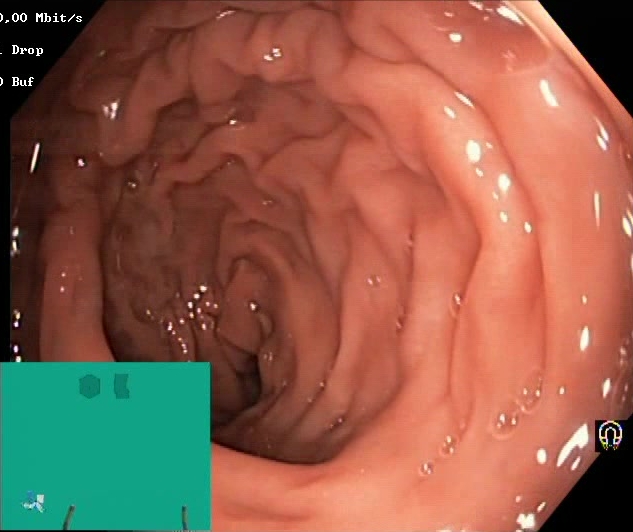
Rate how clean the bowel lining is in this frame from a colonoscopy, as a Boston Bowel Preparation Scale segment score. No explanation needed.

Boston Bowel Preparation Scale score 2–3 (adequate preparation)